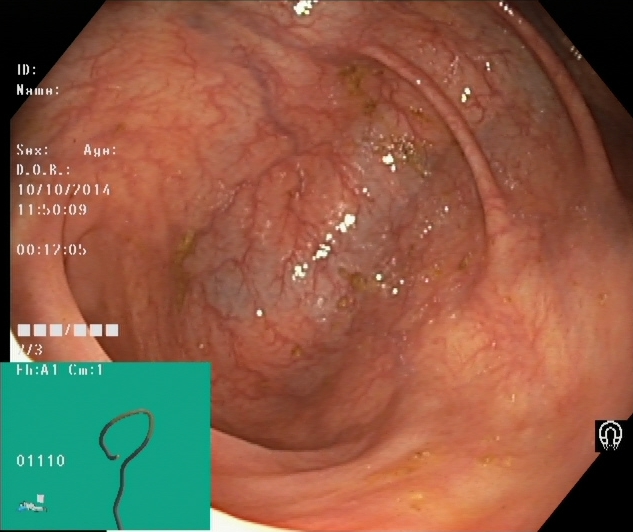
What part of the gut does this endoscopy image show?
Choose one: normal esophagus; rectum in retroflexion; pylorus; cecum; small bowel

cecum